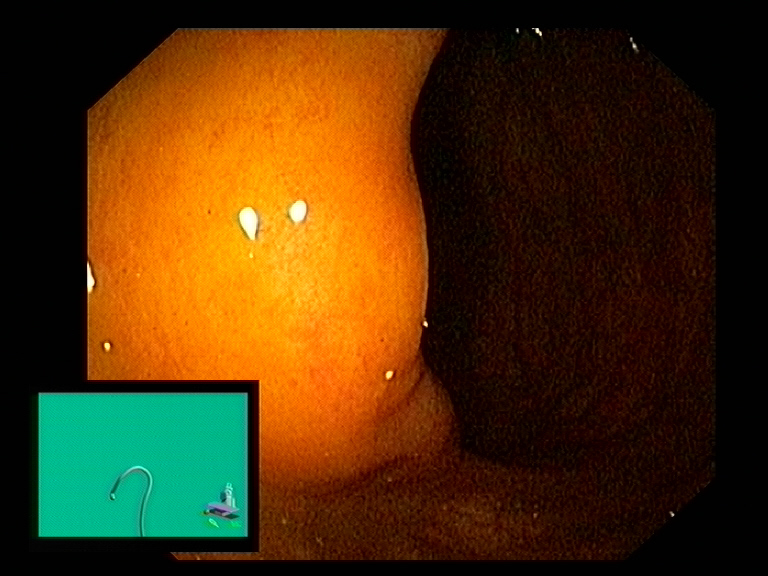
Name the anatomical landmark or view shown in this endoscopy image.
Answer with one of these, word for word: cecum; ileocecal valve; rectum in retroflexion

ileocecal valve